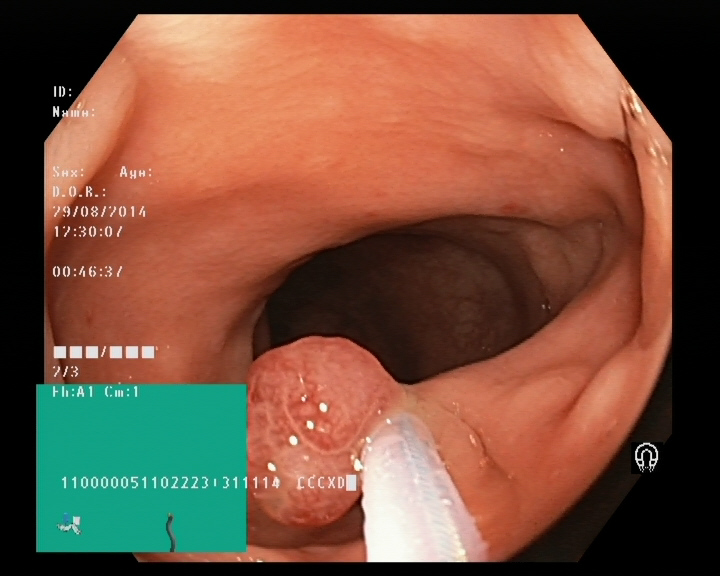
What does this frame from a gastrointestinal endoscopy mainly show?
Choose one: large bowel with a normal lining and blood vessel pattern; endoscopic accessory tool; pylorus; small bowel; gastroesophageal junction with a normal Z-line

endoscopic accessory tool